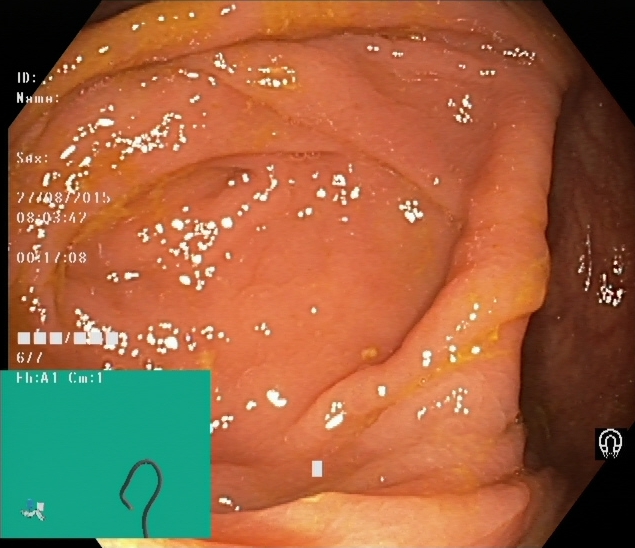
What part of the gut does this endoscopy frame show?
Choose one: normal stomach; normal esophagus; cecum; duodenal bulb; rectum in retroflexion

cecum